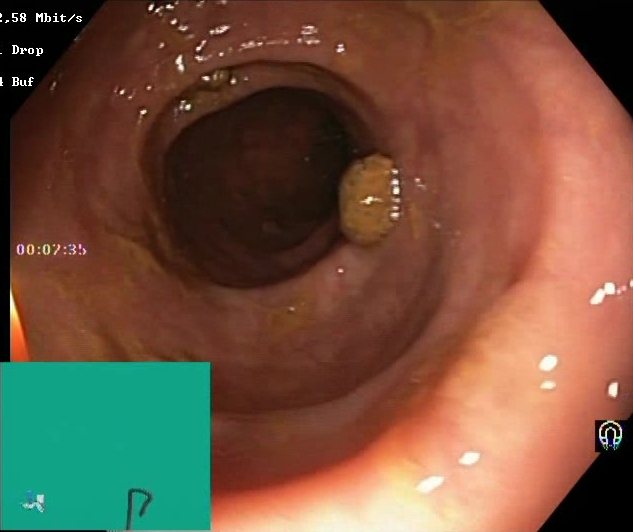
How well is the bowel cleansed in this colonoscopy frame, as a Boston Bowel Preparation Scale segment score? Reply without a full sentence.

Boston Bowel Preparation Scale score 2–3 (adequate preparation)